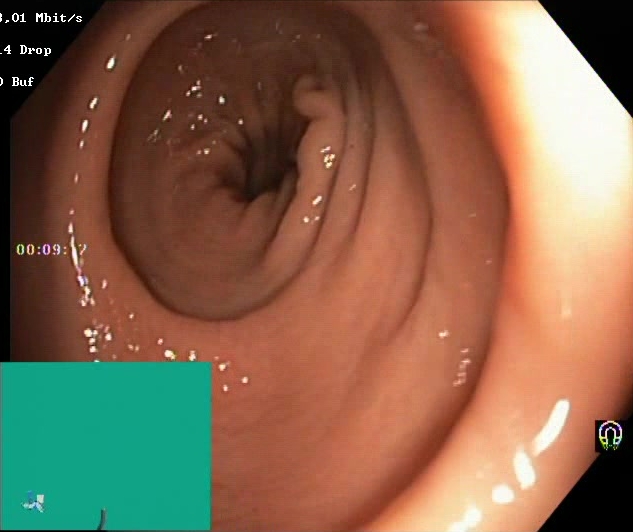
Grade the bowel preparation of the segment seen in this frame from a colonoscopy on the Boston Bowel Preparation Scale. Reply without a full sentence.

Boston Bowel Preparation Scale score 2–3 (adequate preparation)